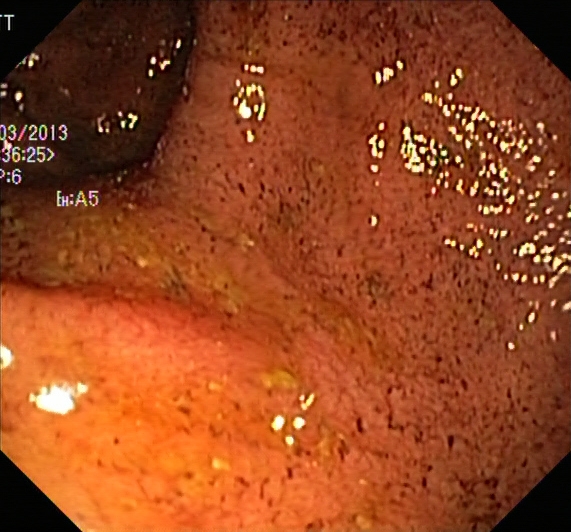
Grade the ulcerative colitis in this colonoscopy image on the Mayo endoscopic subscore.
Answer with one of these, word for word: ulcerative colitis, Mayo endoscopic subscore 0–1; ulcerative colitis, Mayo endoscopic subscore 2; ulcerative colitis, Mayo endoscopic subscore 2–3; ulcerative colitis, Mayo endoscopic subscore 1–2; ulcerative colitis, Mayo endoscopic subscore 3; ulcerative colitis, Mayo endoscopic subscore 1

ulcerative colitis, Mayo endoscopic subscore 2